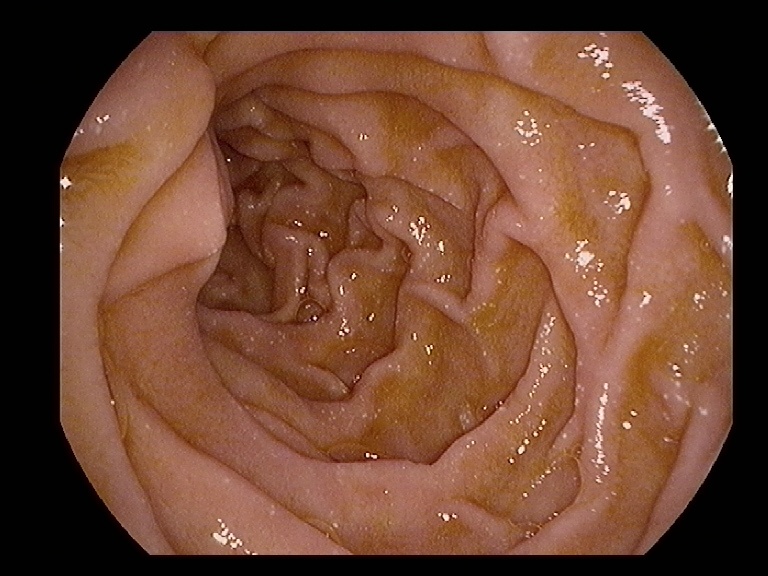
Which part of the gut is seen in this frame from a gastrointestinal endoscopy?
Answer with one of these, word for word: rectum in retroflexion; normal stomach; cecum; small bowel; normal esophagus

small bowel